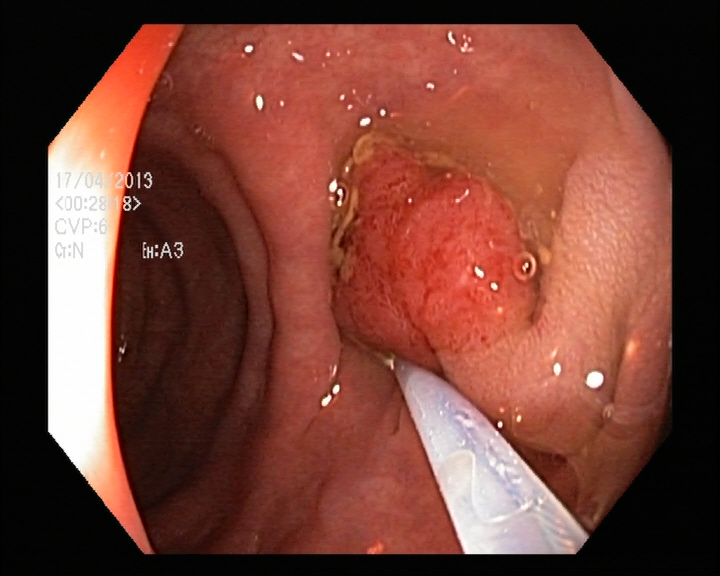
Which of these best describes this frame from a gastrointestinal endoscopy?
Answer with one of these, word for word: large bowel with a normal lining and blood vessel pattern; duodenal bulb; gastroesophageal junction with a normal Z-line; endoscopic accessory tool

endoscopic accessory tool